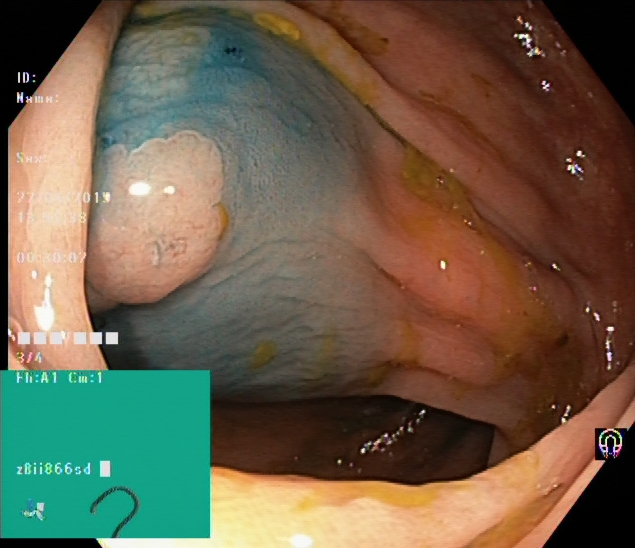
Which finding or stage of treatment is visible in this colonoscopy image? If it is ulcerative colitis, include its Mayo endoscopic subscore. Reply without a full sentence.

dyed and lifted polyp (pre-resection)